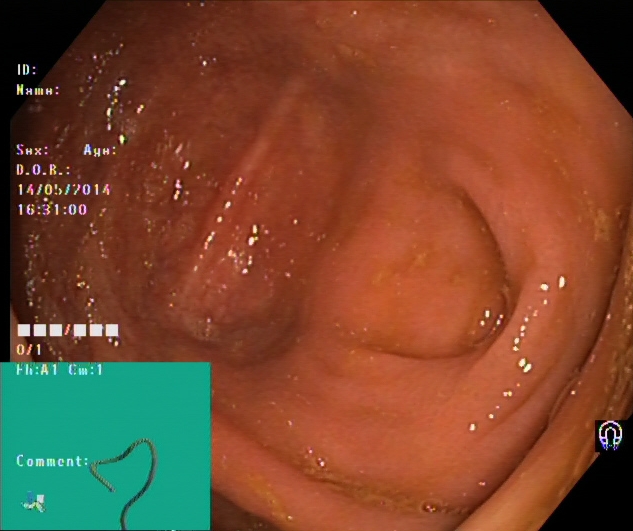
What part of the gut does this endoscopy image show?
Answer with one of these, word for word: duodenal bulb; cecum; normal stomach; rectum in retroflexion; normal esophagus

cecum